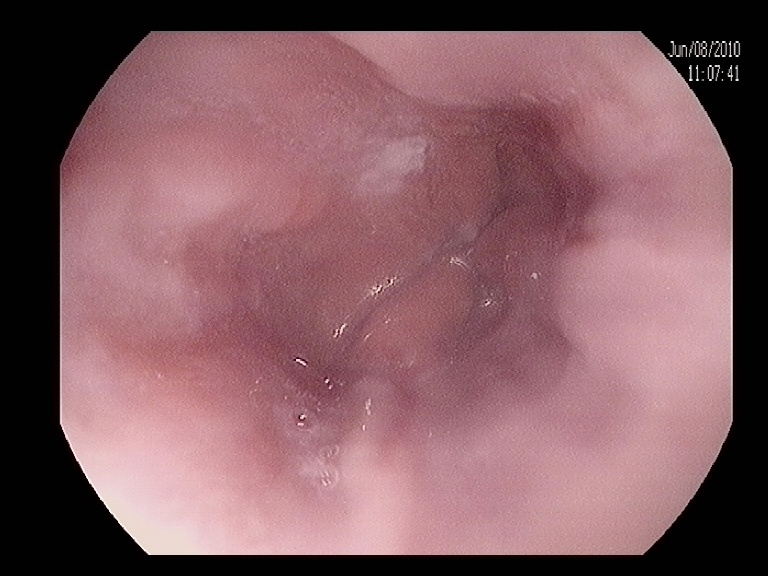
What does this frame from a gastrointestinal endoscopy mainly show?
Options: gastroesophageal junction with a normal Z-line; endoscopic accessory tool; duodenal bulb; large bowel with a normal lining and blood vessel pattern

gastroesophageal junction with a normal Z-line